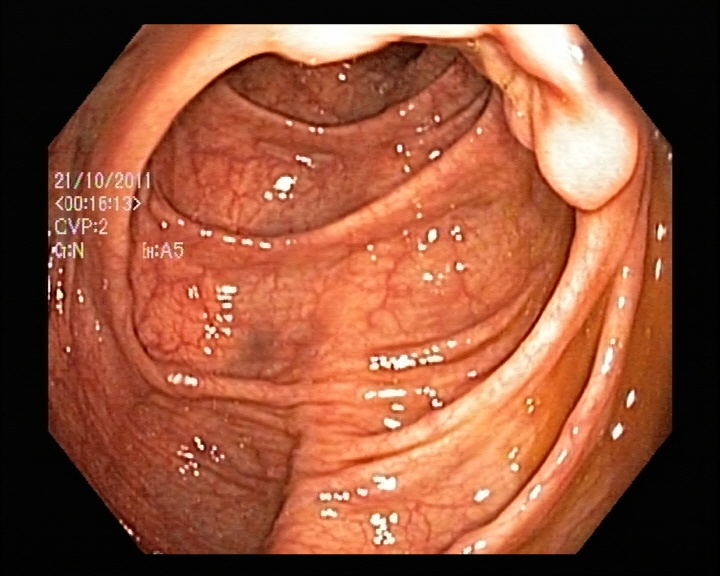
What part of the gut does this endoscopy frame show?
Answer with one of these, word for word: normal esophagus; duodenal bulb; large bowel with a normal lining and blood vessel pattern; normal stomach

large bowel with a normal lining and blood vessel pattern